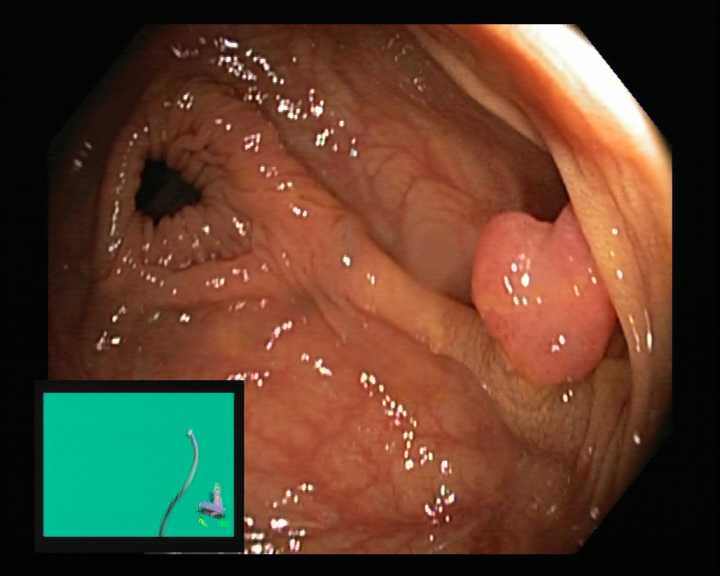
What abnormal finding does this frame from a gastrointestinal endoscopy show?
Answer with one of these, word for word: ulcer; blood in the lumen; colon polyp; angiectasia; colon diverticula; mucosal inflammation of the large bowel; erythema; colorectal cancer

colon polyp